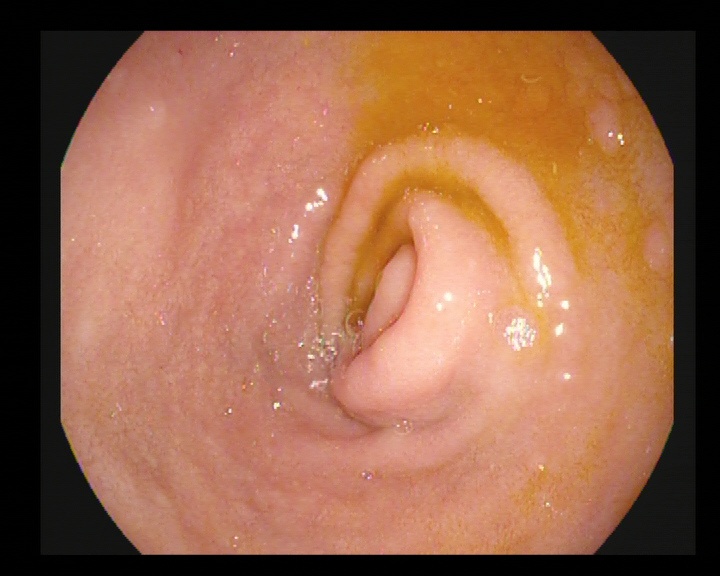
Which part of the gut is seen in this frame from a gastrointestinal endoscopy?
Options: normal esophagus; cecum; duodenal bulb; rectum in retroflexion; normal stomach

normal stomach